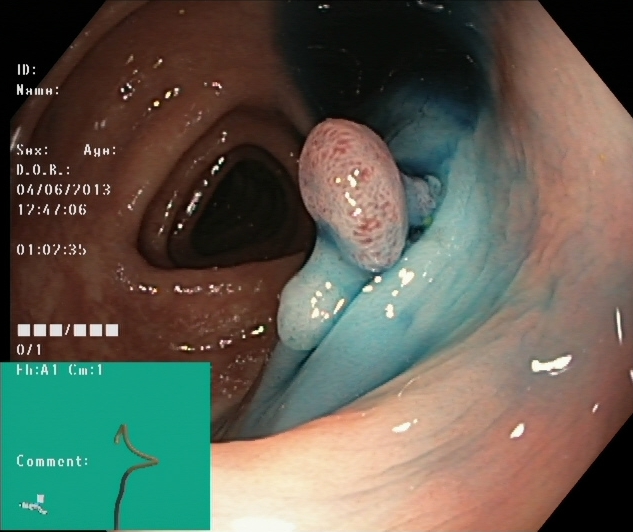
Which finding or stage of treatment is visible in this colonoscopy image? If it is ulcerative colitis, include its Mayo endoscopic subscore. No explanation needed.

dyed and lifted polyp (pre-resection)